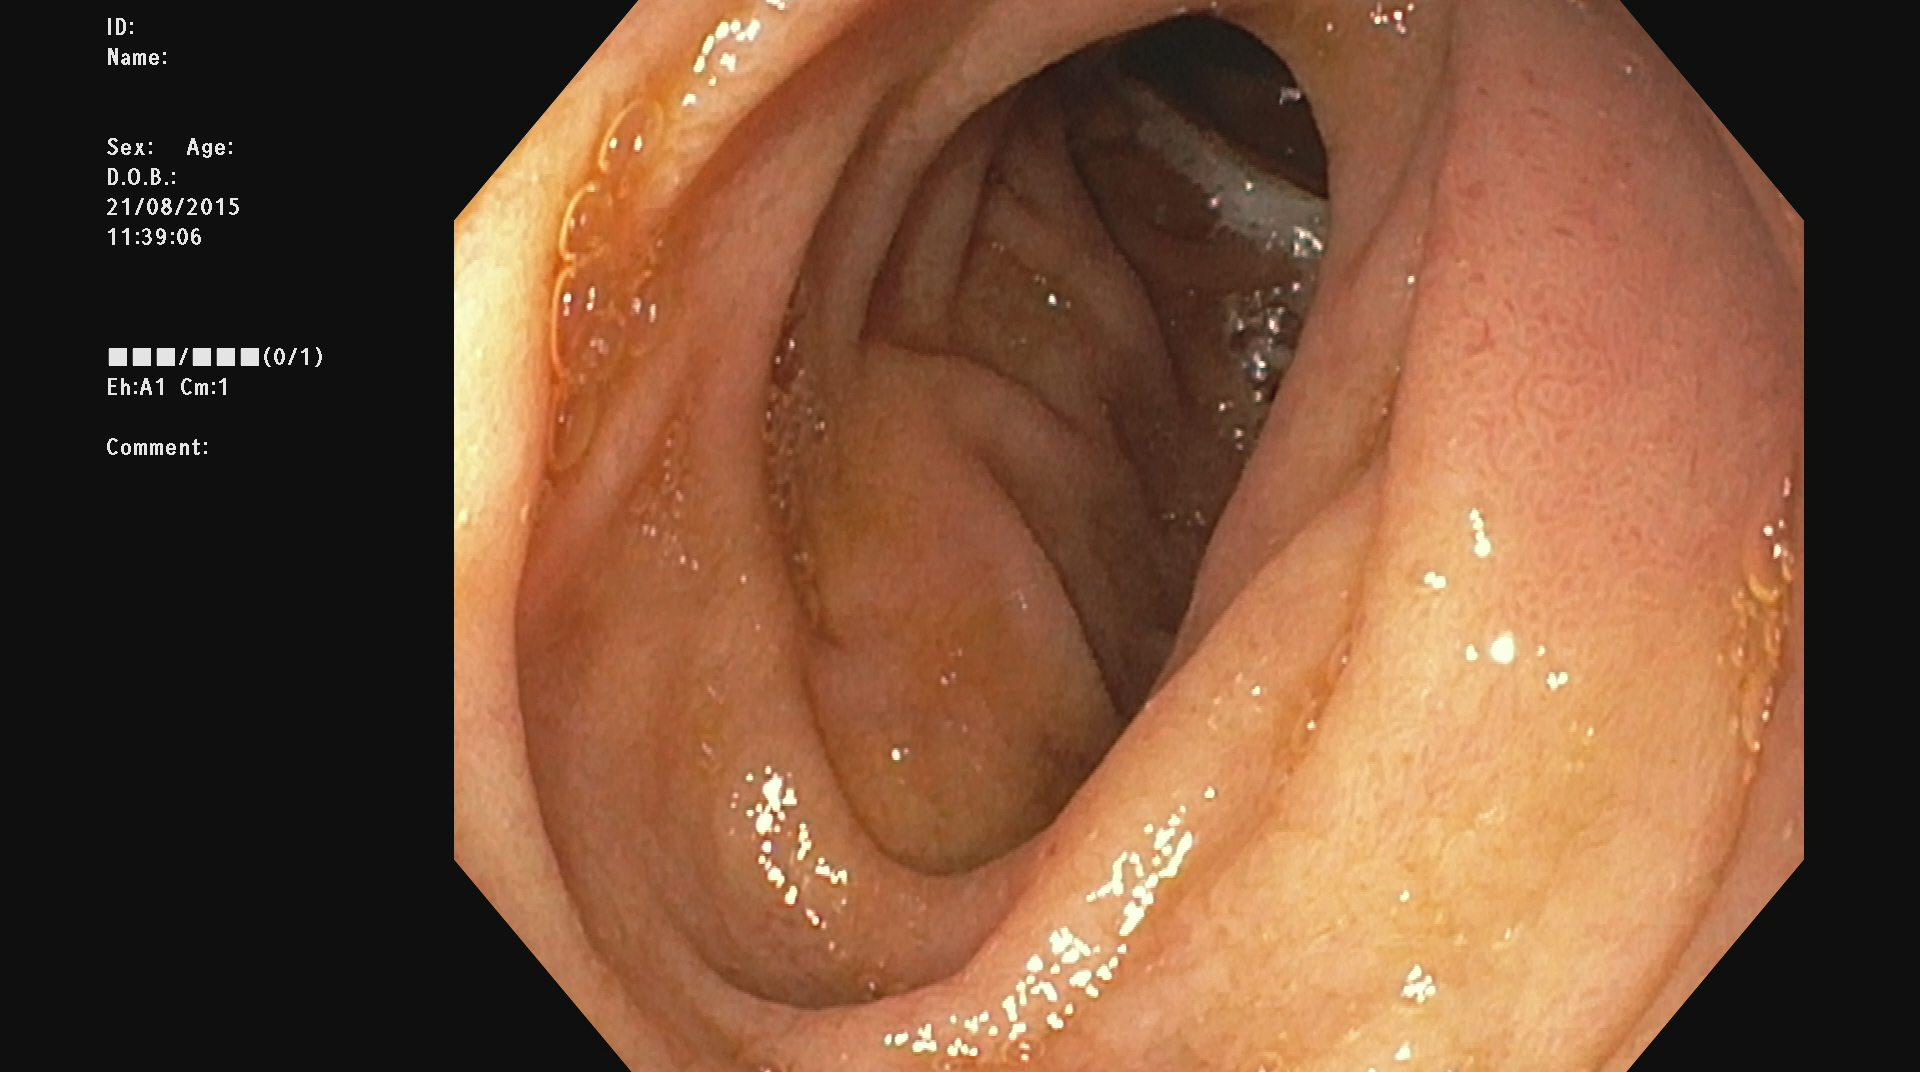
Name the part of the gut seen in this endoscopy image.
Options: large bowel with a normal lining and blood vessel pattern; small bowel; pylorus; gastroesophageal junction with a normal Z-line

small bowel